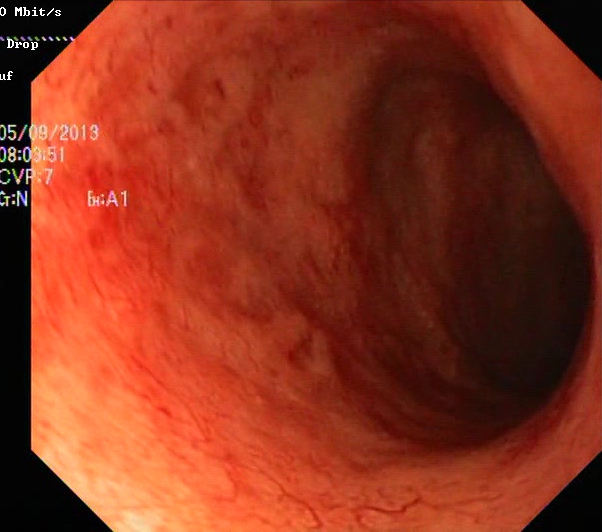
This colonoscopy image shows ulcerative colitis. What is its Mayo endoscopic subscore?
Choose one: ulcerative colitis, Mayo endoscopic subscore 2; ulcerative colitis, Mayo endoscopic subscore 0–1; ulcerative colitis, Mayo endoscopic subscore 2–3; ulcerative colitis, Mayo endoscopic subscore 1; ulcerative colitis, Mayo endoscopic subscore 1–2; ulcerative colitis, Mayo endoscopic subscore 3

ulcerative colitis, Mayo endoscopic subscore 2